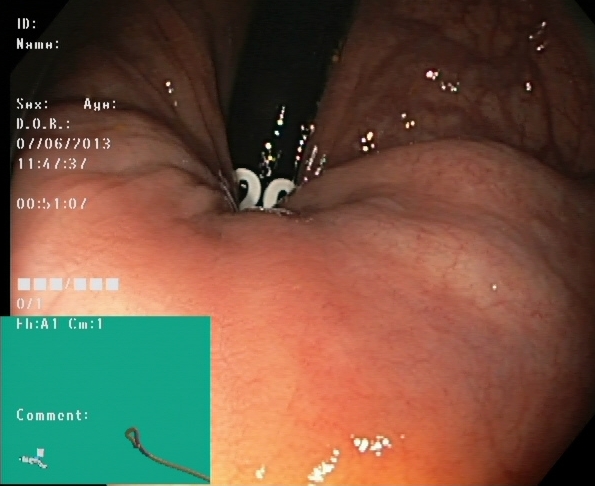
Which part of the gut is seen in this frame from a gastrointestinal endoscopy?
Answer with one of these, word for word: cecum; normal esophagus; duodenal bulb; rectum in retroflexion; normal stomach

rectum in retroflexion